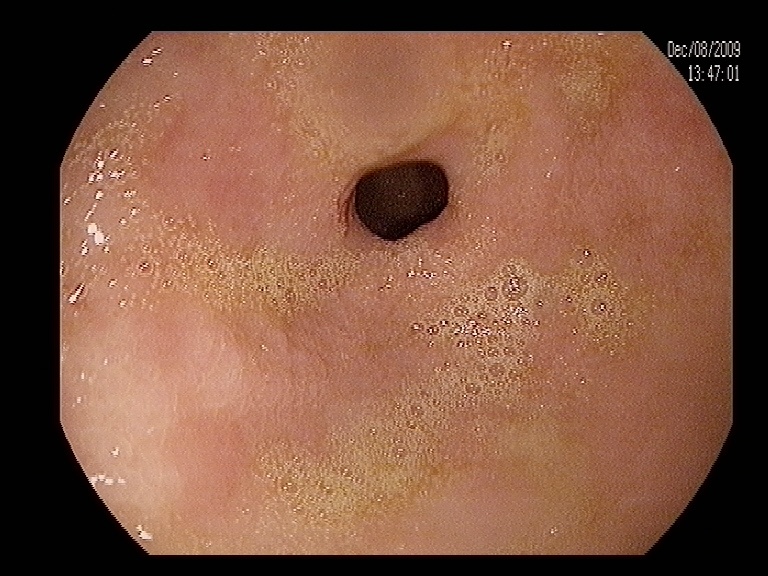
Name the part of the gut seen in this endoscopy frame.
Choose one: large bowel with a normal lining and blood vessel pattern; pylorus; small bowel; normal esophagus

pylorus